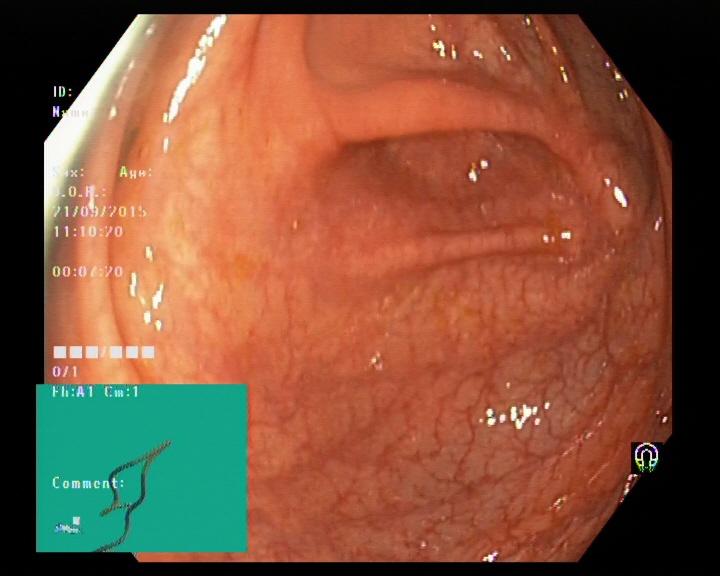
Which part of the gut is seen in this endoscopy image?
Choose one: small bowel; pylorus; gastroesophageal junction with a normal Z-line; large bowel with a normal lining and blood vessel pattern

large bowel with a normal lining and blood vessel pattern